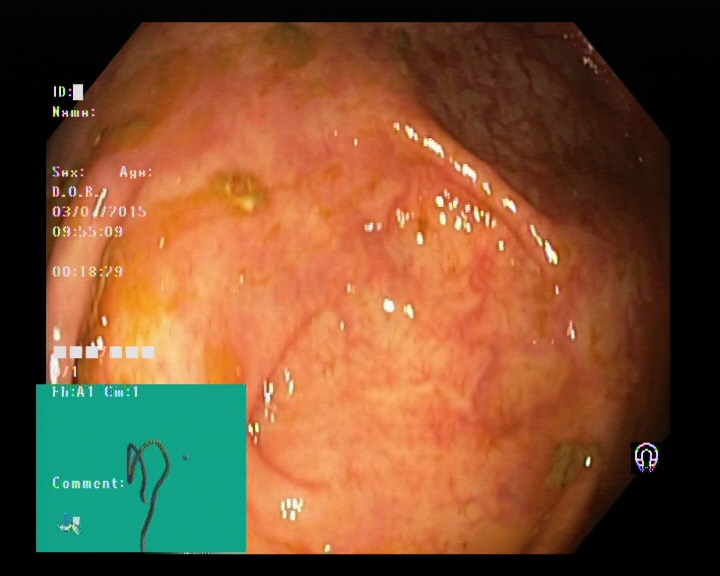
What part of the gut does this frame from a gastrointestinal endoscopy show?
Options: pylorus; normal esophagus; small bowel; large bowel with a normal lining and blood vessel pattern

large bowel with a normal lining and blood vessel pattern